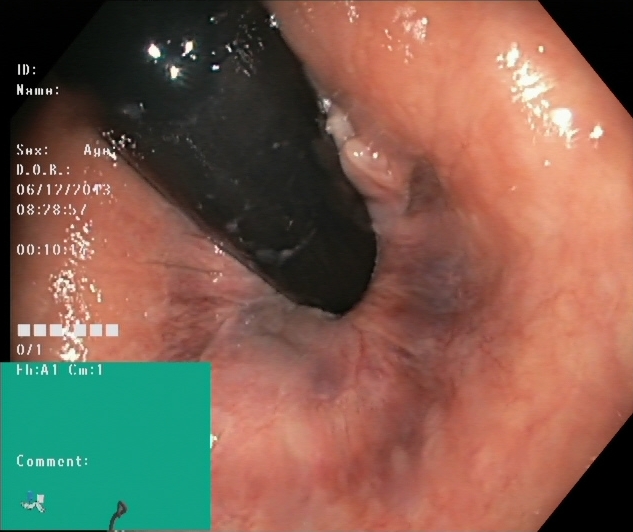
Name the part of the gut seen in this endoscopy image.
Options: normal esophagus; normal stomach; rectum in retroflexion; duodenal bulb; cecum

rectum in retroflexion